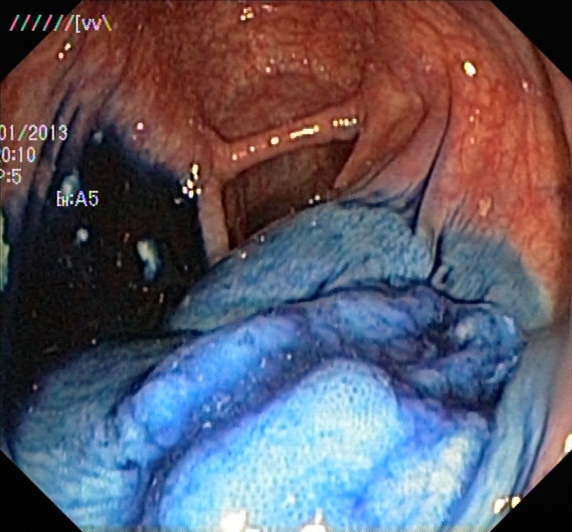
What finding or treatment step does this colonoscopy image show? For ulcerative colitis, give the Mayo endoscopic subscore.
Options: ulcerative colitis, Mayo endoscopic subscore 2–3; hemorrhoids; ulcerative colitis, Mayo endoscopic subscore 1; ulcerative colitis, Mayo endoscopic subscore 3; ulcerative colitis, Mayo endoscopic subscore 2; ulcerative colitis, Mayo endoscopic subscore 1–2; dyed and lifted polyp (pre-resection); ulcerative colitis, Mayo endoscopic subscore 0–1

dyed and lifted polyp (pre-resection)